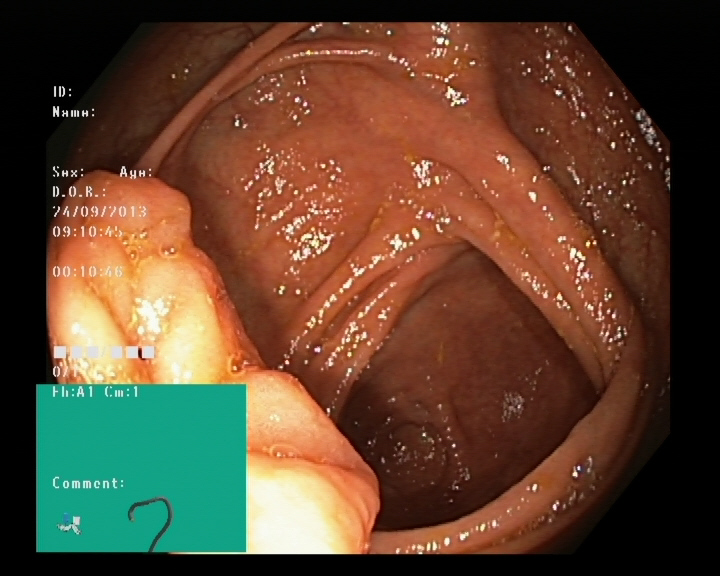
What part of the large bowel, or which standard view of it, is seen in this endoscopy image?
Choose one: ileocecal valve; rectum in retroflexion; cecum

ileocecal valve